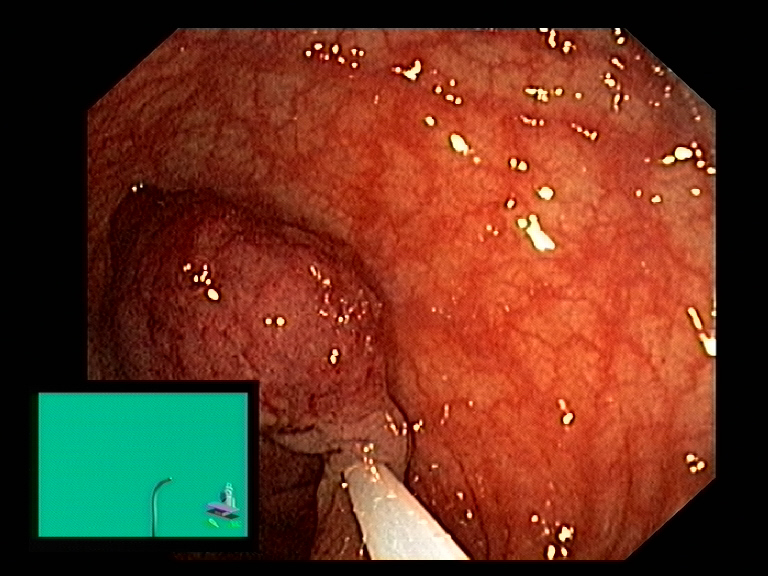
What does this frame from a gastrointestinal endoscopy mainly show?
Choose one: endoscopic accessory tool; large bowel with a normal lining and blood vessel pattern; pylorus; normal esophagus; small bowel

endoscopic accessory tool